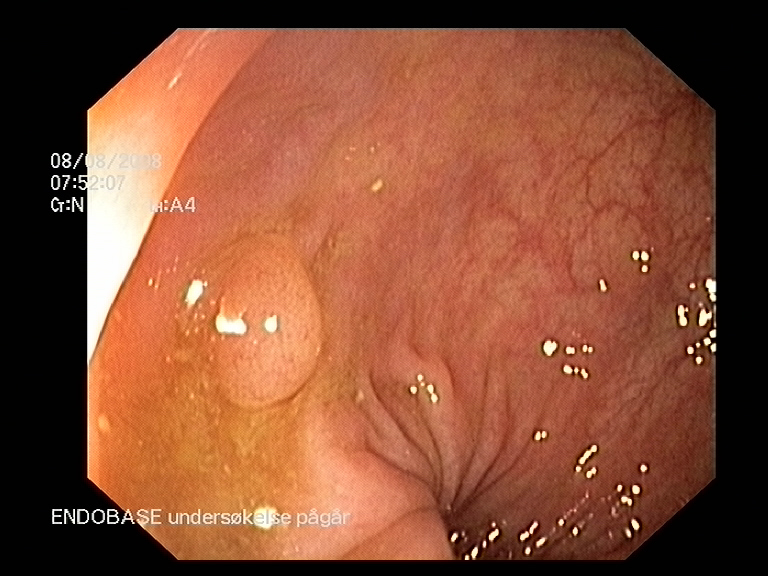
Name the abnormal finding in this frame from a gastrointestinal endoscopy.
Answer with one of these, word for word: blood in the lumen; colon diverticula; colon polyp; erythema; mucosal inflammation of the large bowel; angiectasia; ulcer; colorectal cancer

colon polyp